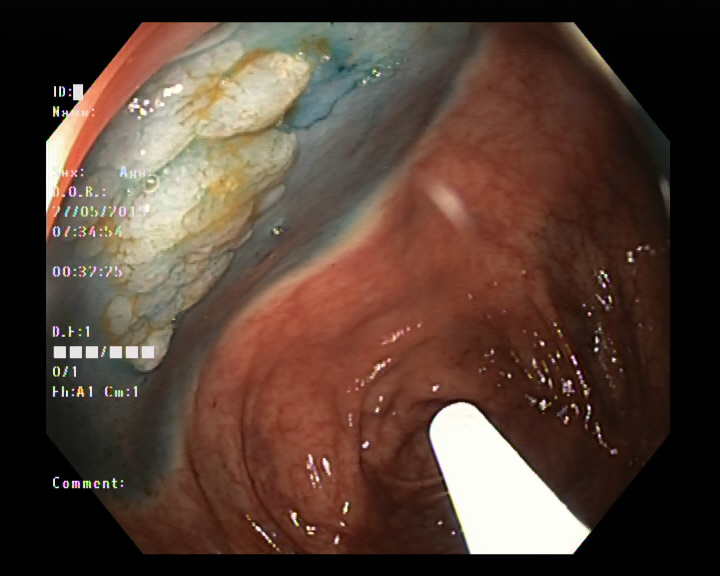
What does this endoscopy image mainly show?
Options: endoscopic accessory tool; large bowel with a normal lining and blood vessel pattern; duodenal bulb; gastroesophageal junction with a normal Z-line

endoscopic accessory tool